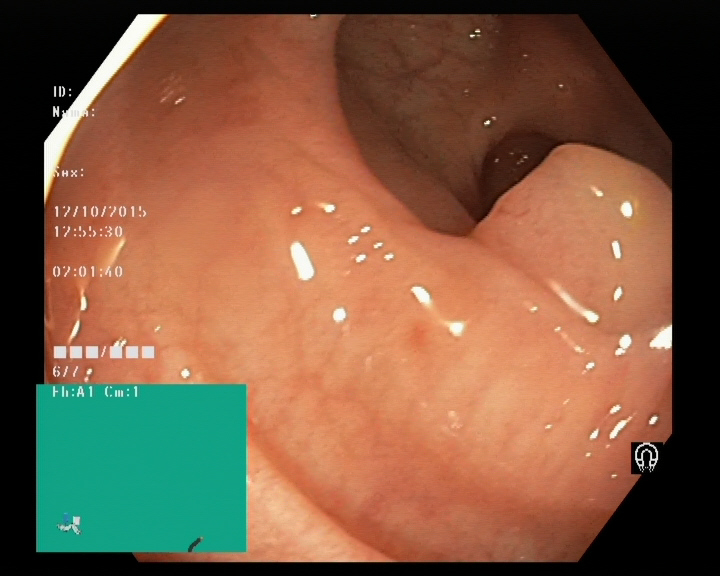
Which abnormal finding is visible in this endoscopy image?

colon polyp